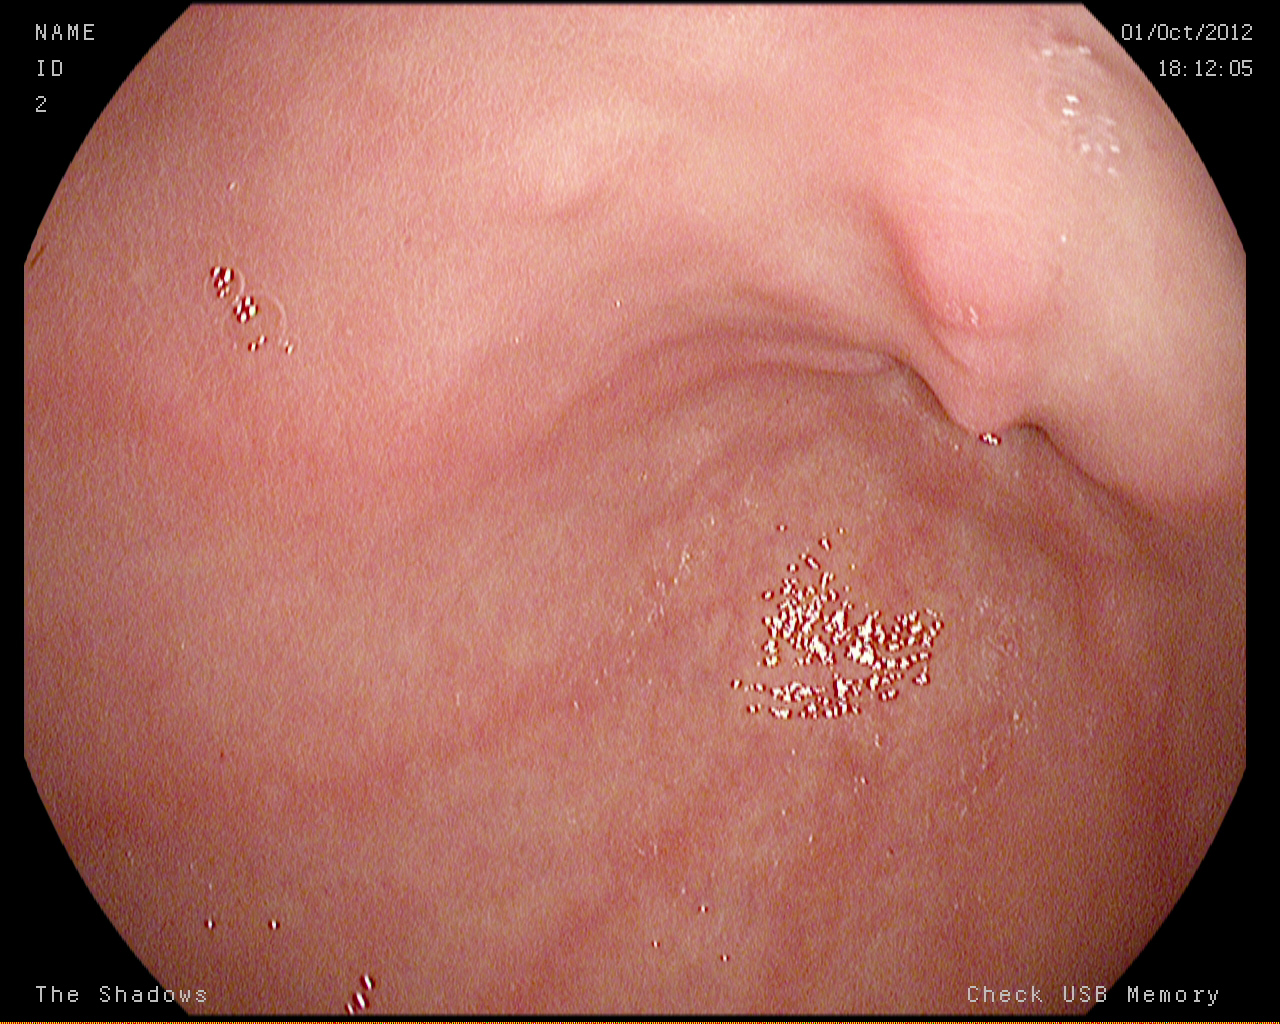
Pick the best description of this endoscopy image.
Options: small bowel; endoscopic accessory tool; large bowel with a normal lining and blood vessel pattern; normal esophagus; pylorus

pylorus